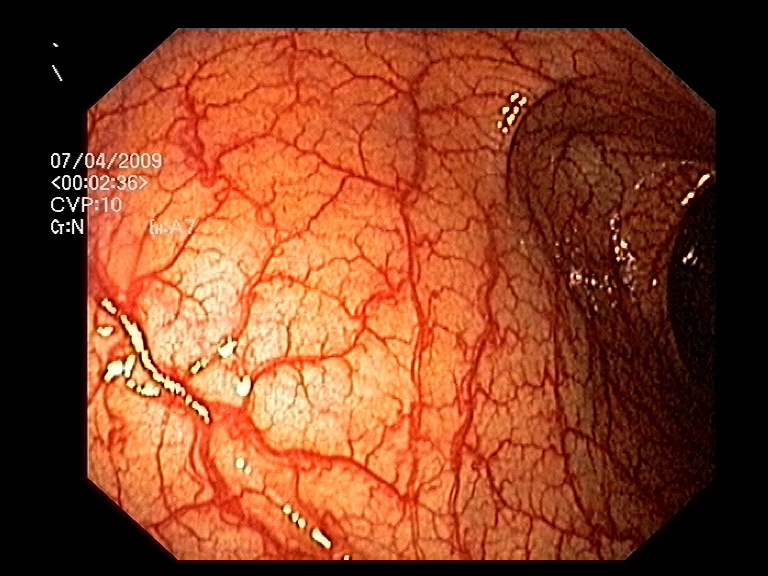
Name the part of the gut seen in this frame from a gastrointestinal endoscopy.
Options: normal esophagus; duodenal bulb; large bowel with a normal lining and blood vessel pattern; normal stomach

large bowel with a normal lining and blood vessel pattern